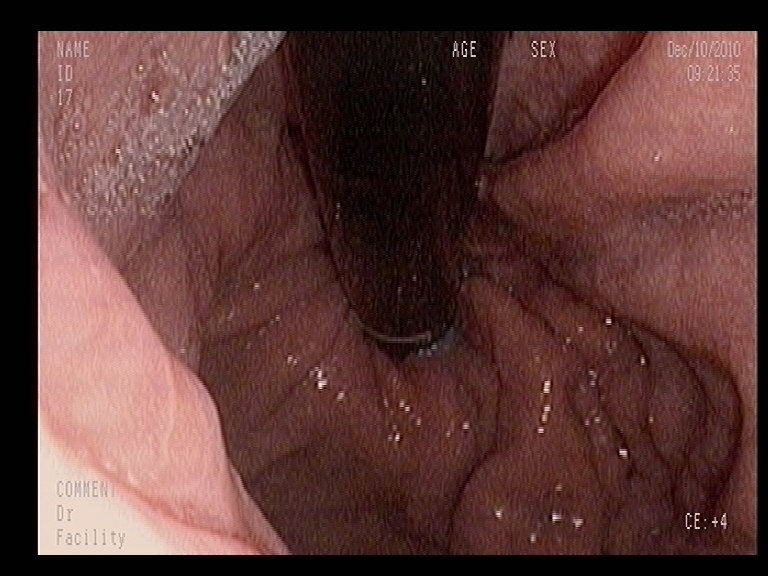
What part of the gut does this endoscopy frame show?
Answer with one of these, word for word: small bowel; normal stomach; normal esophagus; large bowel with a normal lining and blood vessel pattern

normal stomach